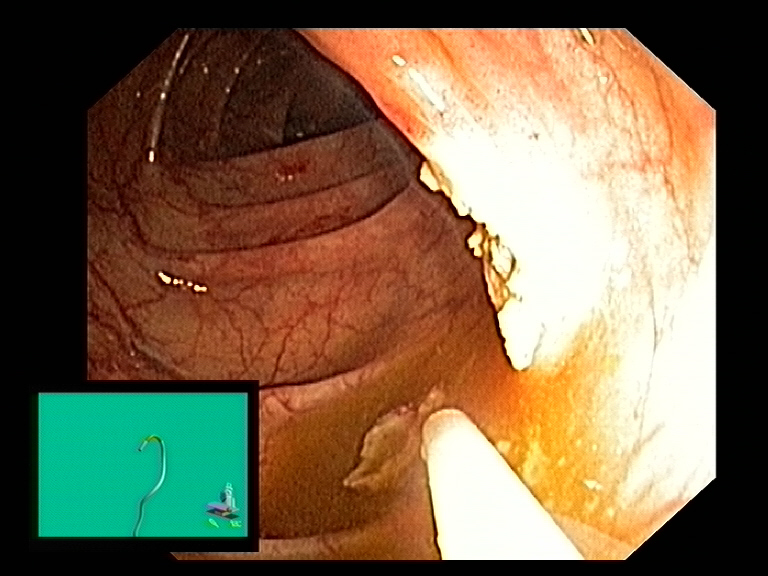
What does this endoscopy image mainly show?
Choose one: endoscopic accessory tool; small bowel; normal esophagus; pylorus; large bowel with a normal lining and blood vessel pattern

endoscopic accessory tool